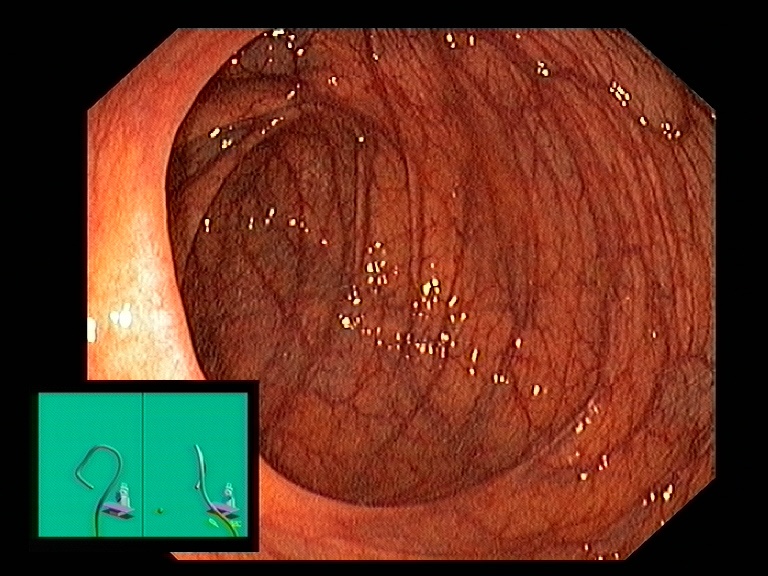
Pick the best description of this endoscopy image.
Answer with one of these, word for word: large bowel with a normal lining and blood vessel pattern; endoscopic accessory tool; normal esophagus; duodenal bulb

large bowel with a normal lining and blood vessel pattern